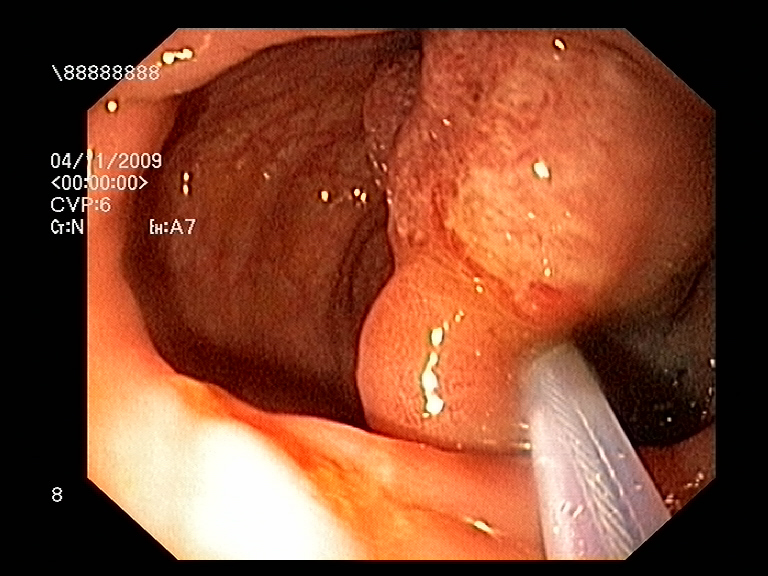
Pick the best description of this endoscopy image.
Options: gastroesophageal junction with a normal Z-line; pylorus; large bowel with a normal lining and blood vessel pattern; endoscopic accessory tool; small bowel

endoscopic accessory tool